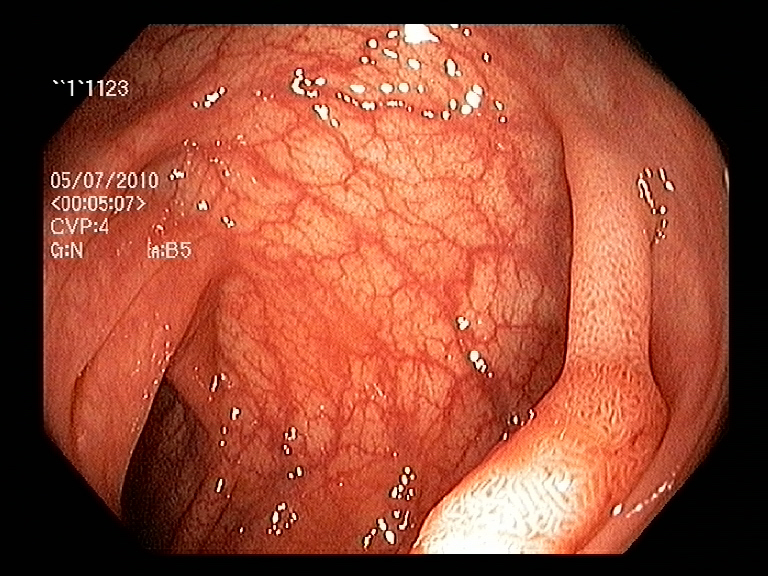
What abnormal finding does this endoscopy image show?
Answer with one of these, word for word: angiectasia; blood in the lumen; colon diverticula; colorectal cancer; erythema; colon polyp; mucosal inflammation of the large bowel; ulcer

colon polyp